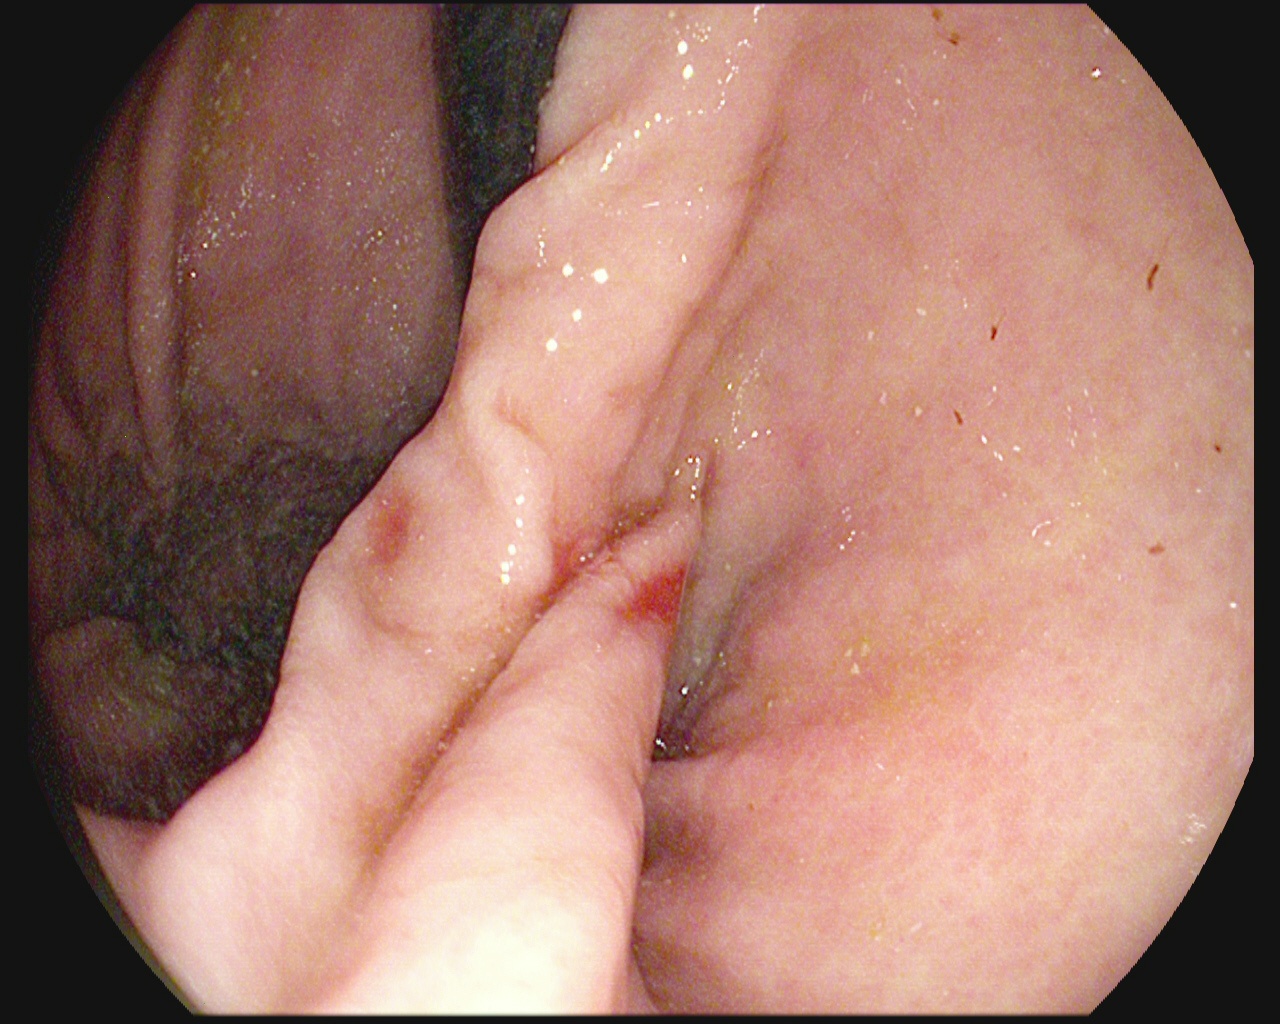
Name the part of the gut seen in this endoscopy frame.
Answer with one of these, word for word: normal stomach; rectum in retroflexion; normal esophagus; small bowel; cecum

normal stomach